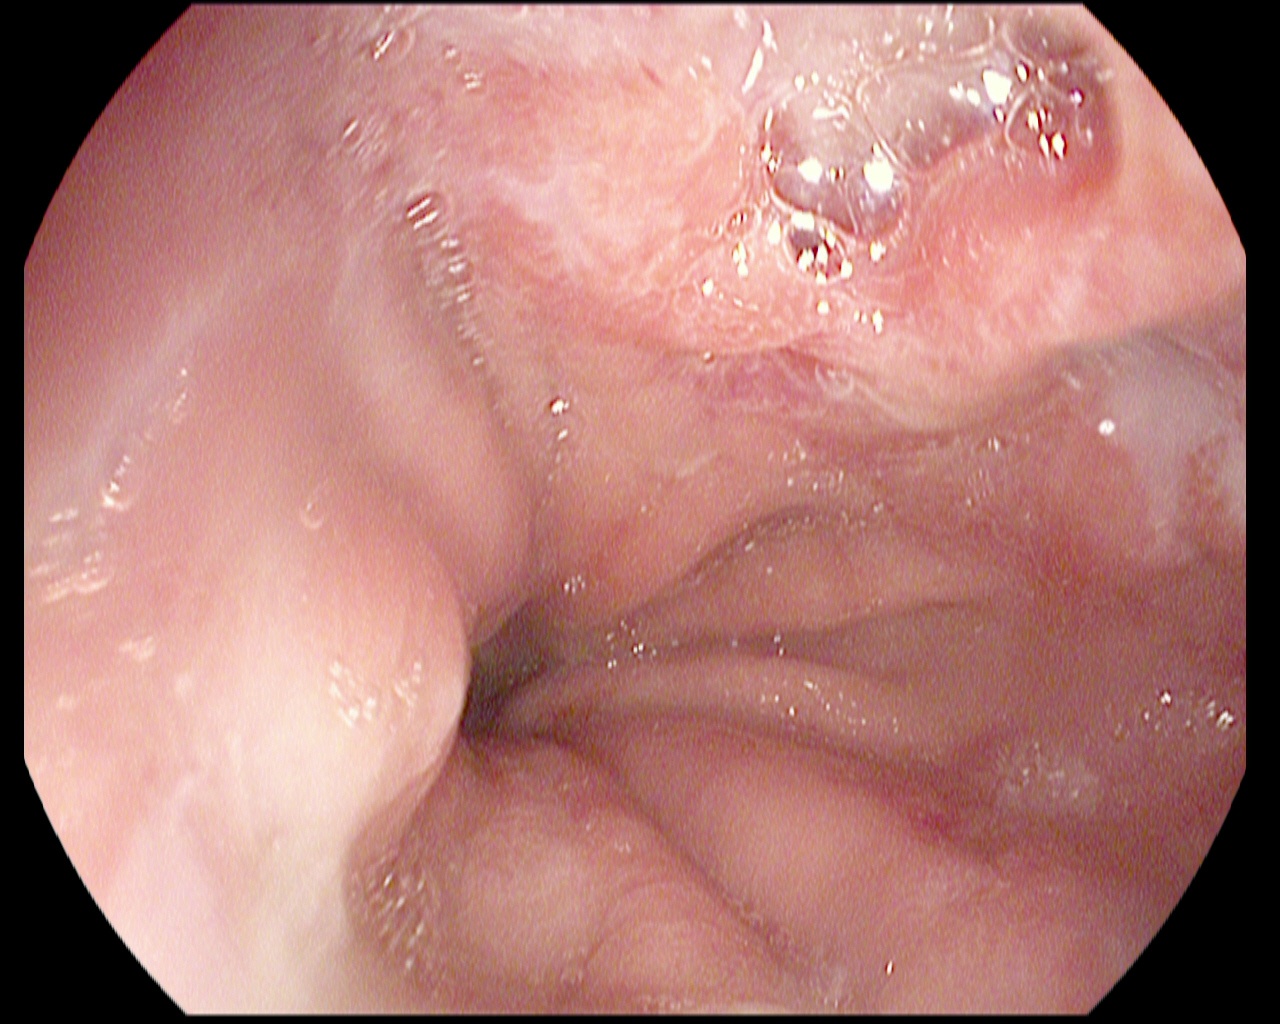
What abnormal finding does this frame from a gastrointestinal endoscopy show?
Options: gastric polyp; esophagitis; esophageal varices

esophagitis